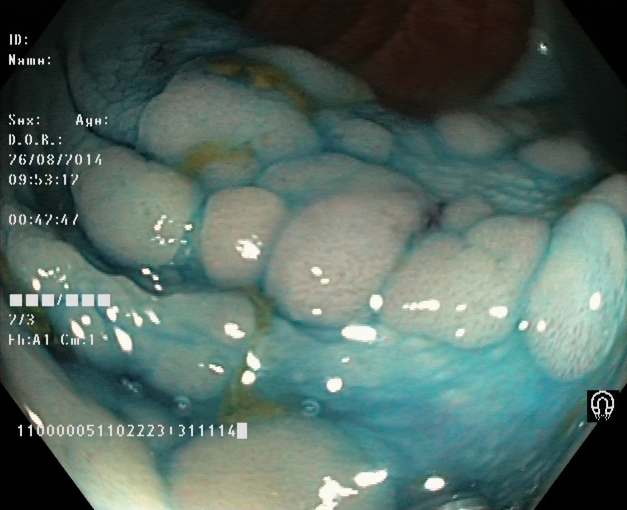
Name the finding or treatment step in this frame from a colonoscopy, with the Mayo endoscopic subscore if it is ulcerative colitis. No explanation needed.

dyed and lifted polyp (pre-resection)